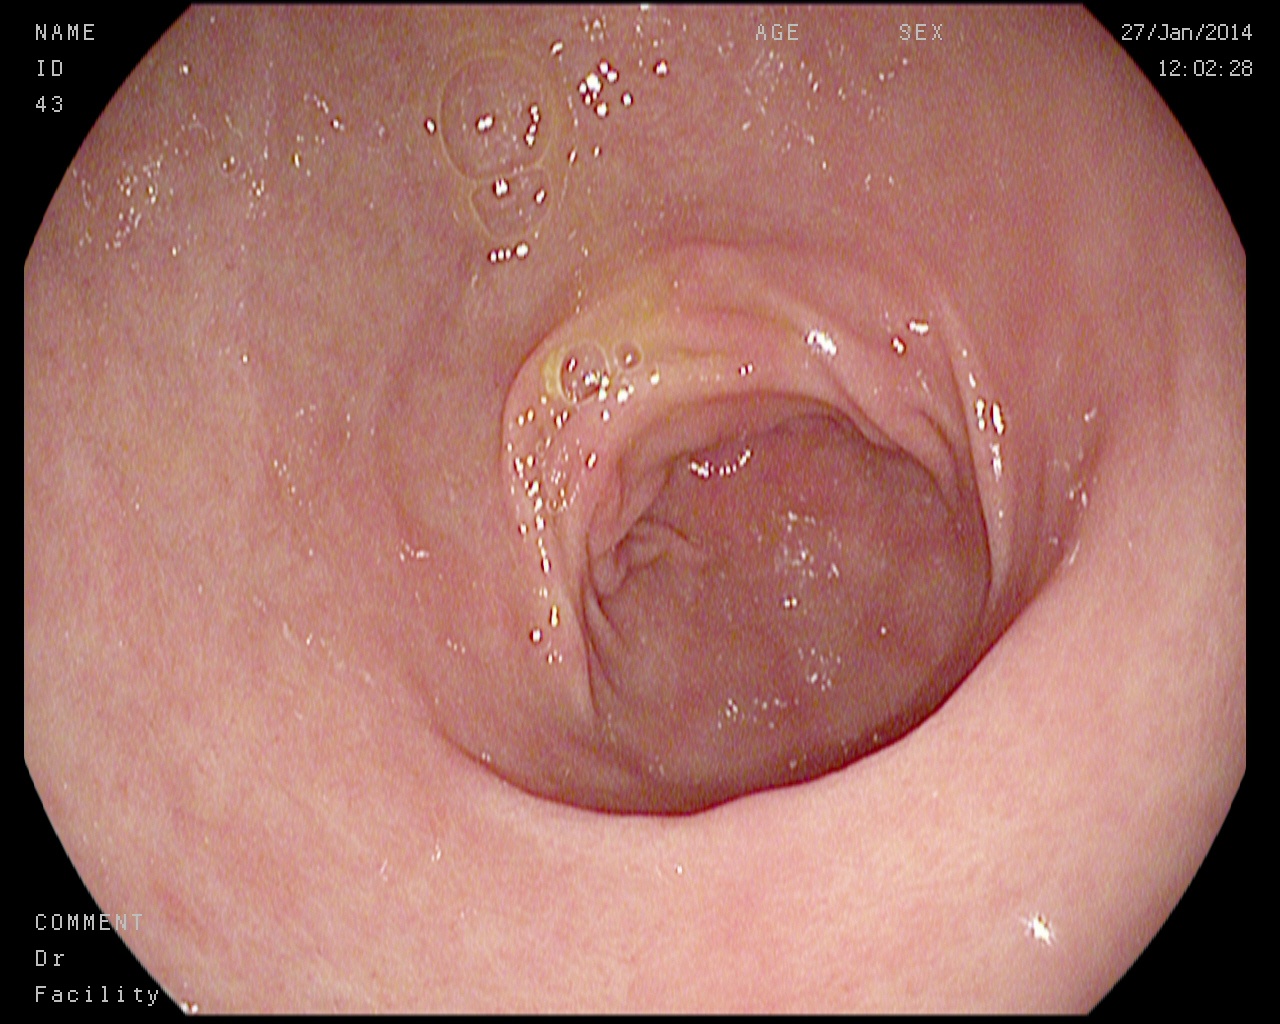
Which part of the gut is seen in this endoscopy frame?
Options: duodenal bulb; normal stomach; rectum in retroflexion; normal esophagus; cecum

normal stomach